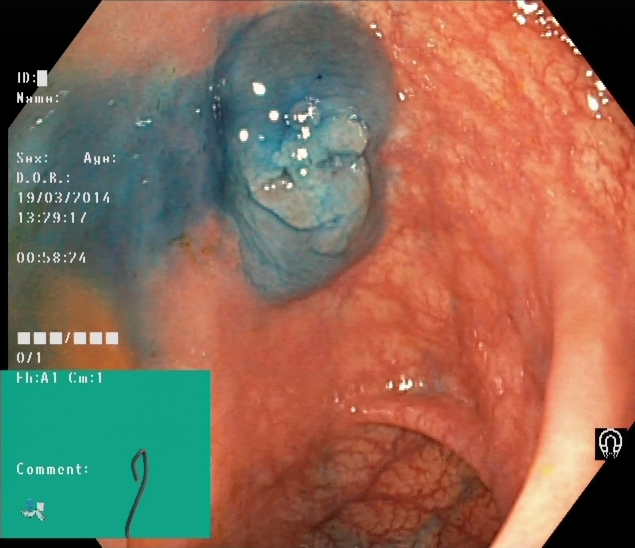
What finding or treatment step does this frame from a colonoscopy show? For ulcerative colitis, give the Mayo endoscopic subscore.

dyed and lifted polyp (pre-resection)